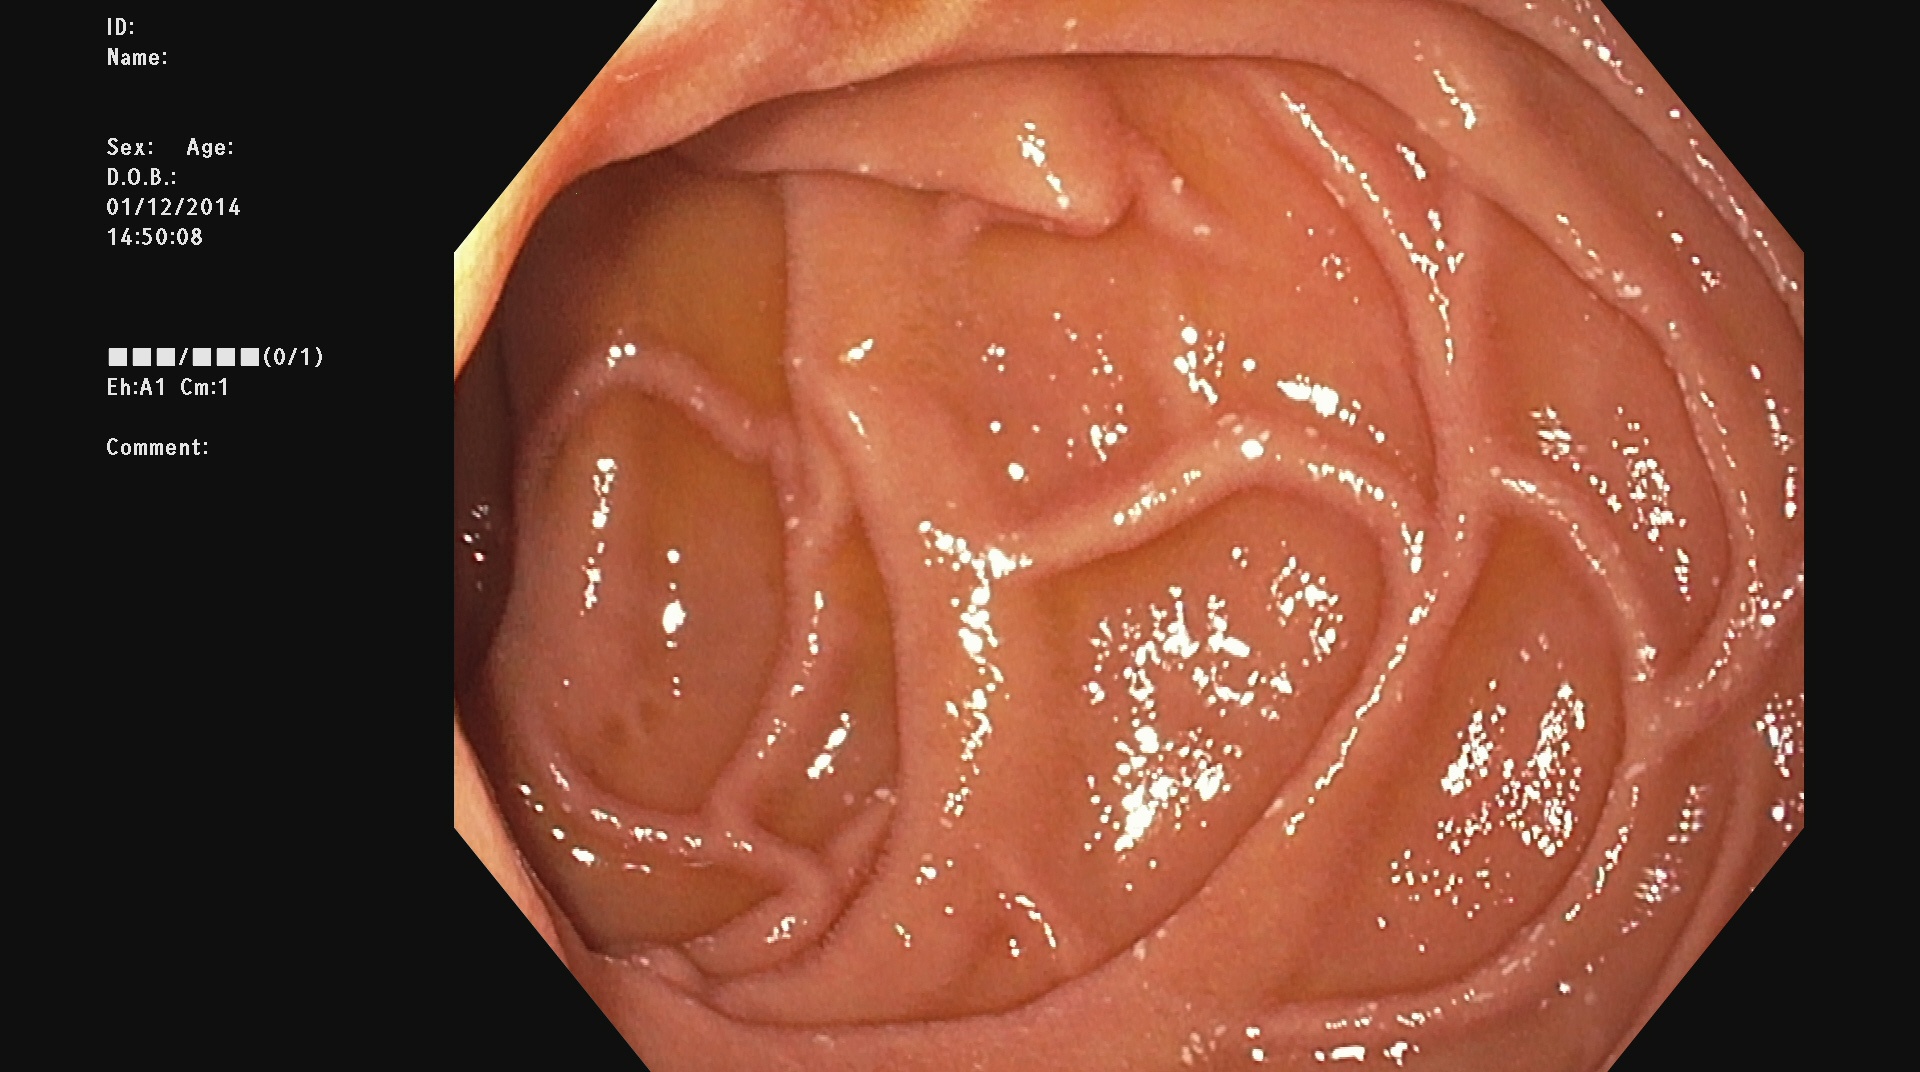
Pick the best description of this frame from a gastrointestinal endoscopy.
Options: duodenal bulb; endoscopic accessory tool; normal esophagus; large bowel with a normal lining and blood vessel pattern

large bowel with a normal lining and blood vessel pattern